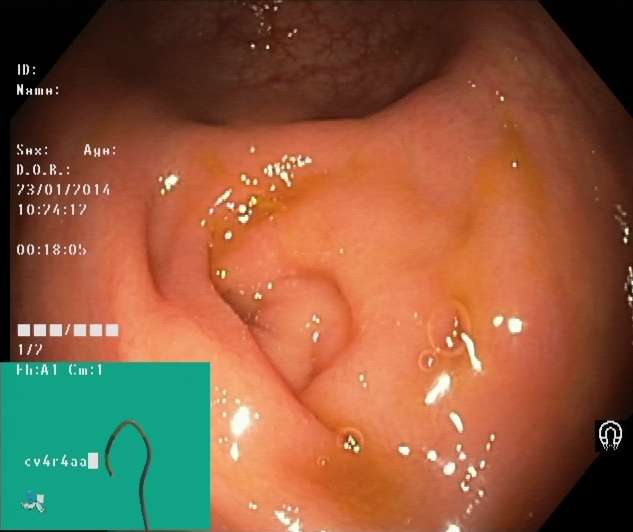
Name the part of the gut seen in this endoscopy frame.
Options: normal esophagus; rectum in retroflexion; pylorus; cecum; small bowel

cecum